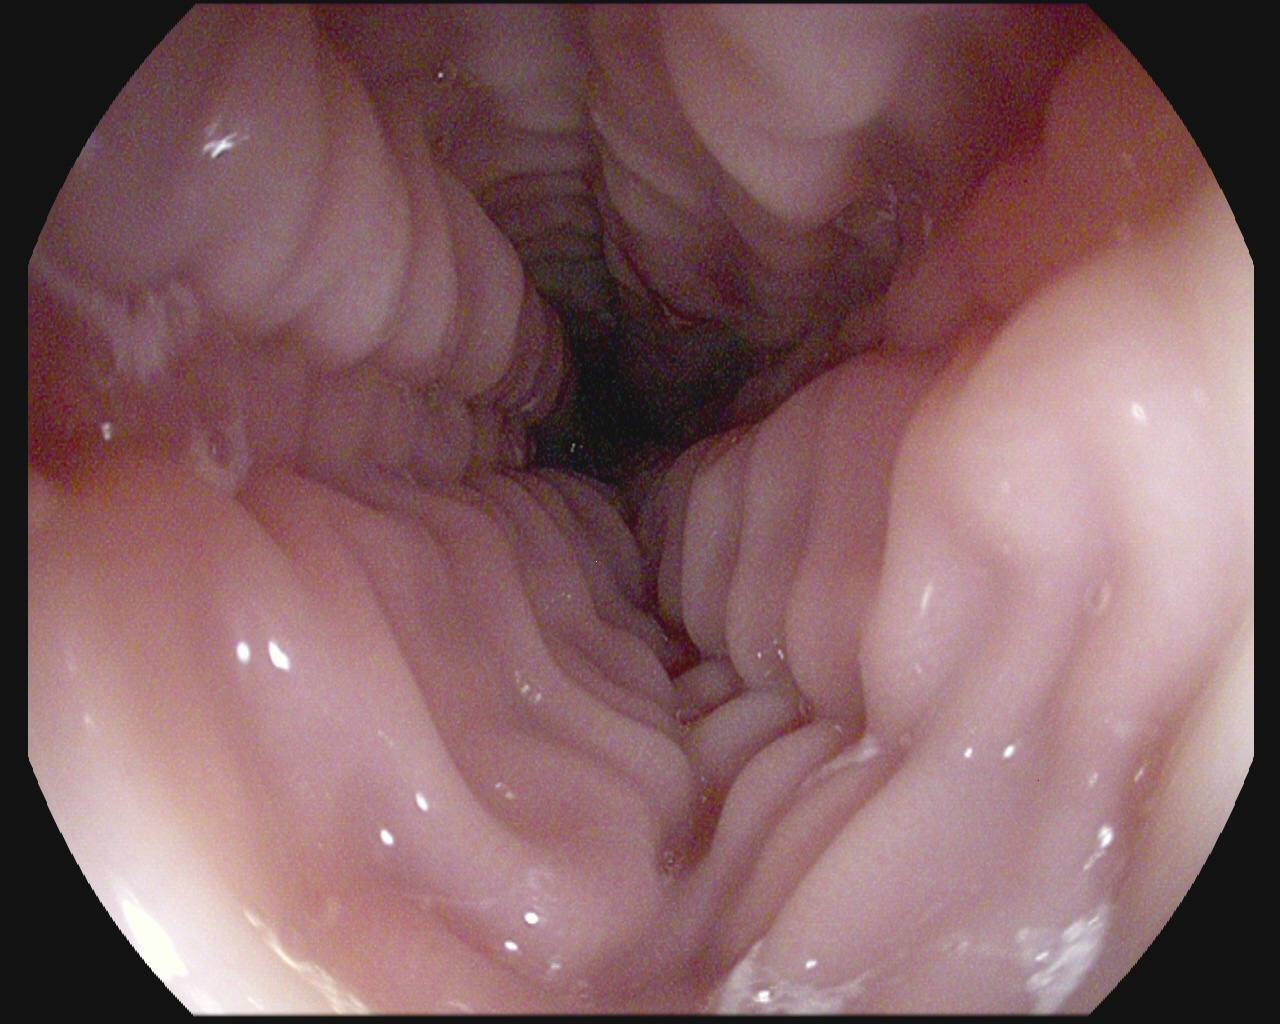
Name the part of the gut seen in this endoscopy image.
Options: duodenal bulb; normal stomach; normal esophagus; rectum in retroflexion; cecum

normal esophagus